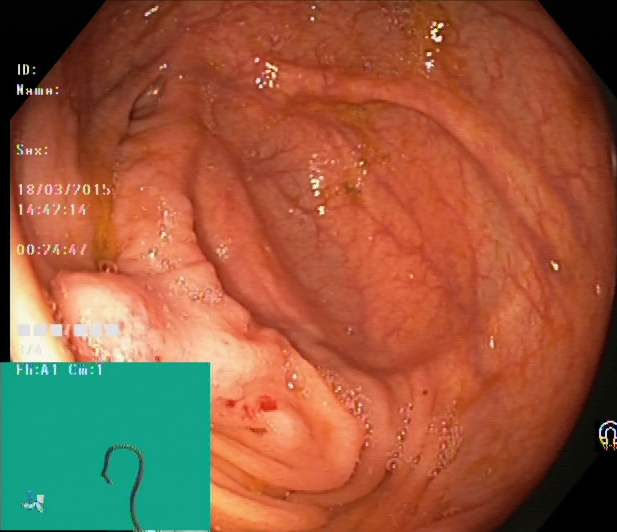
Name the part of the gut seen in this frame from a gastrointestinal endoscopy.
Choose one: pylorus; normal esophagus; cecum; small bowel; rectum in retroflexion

cecum